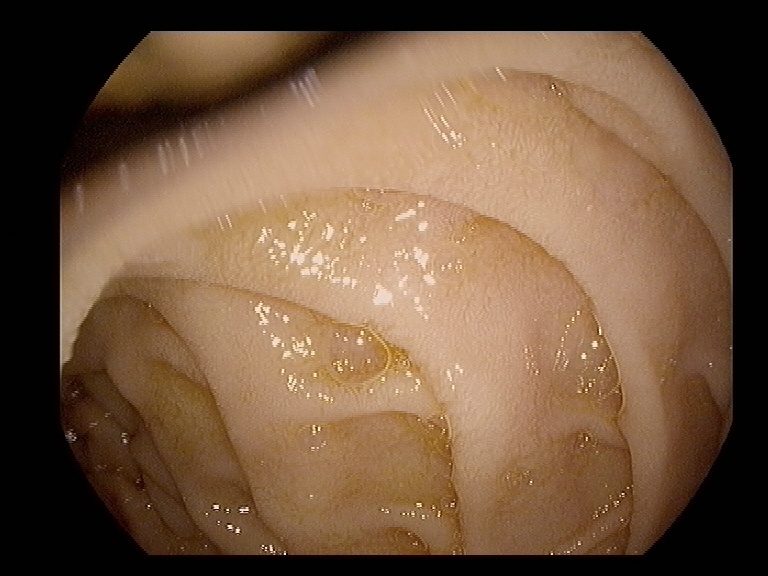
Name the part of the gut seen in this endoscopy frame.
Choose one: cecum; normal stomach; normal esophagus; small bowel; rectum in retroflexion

small bowel